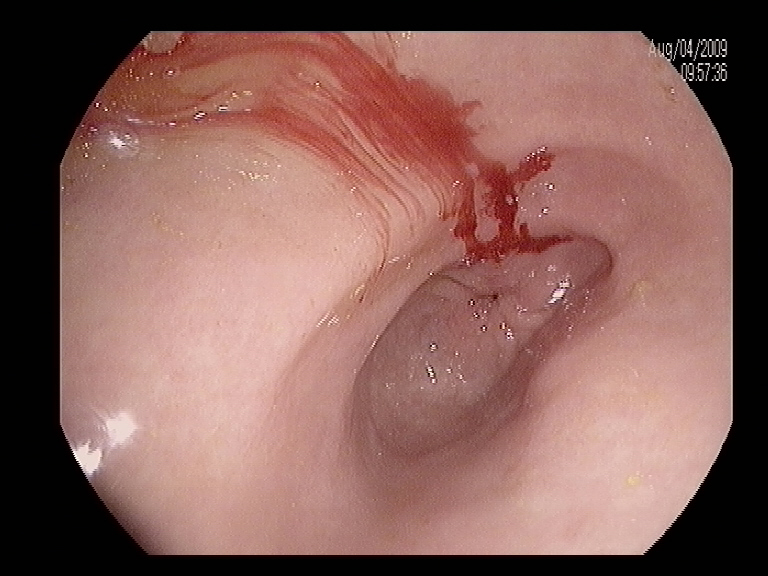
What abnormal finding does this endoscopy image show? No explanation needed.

blood in the lumen